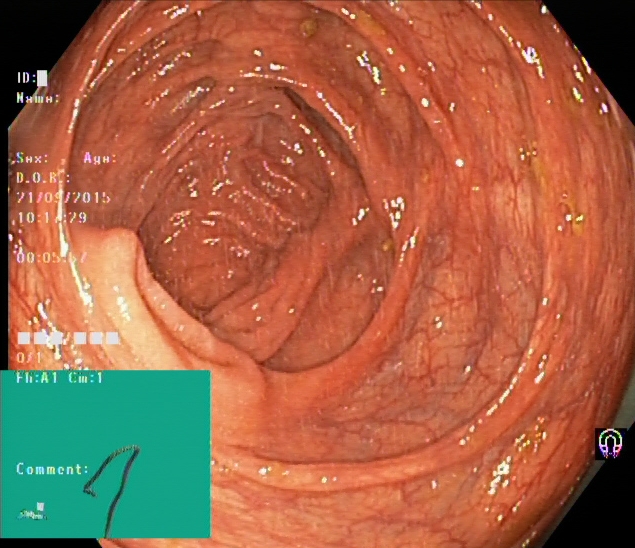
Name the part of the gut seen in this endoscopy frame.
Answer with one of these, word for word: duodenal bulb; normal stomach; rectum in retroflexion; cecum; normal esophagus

cecum